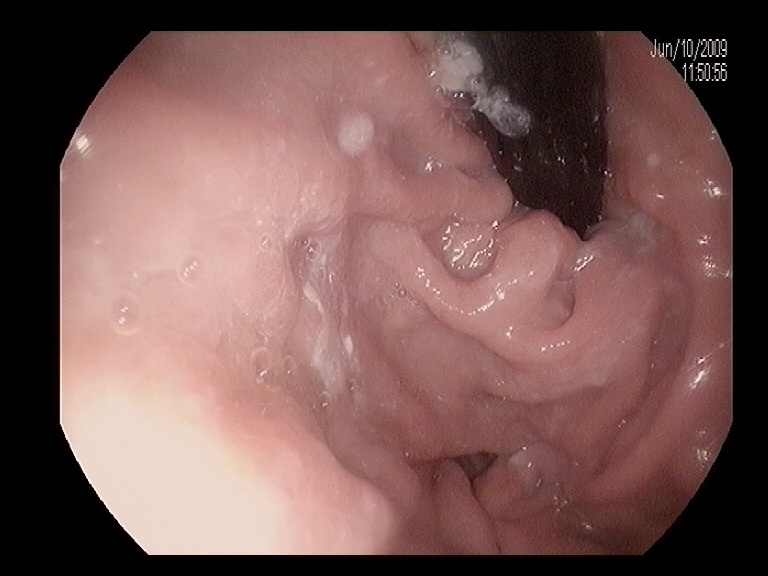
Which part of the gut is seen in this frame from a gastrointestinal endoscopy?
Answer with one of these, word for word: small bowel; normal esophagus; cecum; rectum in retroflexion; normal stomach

normal stomach